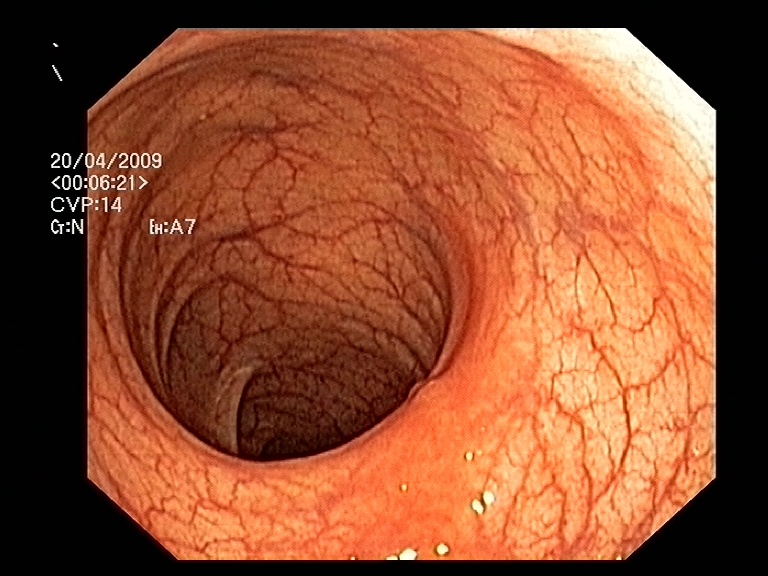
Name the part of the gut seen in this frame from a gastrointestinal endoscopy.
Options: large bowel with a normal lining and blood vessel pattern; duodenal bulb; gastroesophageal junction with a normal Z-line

large bowel with a normal lining and blood vessel pattern